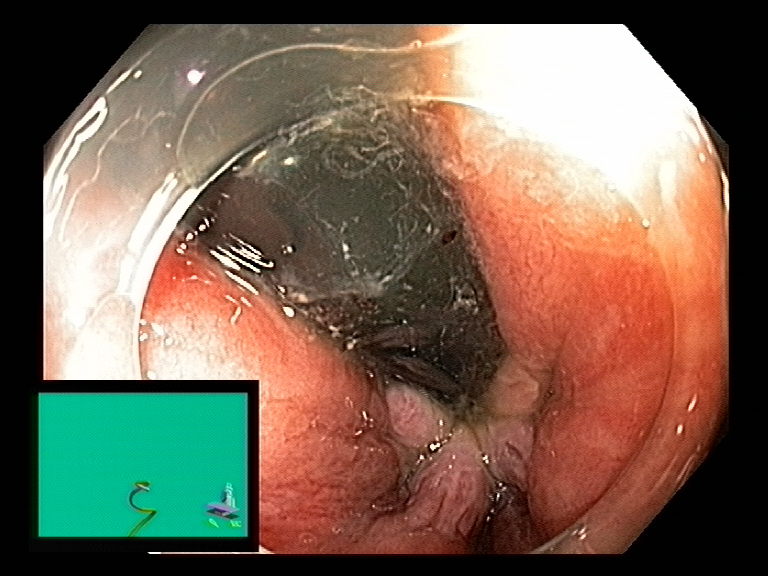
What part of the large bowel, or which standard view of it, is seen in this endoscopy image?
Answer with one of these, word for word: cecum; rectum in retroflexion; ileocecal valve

rectum in retroflexion